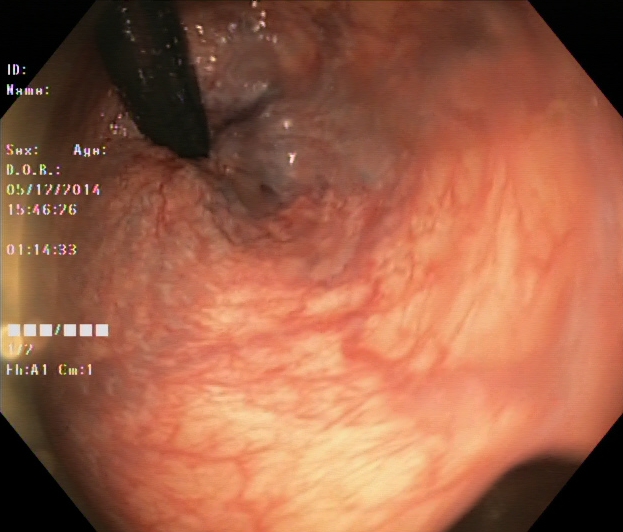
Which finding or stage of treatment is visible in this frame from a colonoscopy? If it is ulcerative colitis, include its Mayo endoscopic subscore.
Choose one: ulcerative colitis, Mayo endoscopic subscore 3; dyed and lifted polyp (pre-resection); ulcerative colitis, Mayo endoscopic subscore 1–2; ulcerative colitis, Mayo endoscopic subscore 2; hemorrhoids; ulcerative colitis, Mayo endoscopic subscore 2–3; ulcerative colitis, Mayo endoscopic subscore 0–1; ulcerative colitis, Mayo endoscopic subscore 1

hemorrhoids